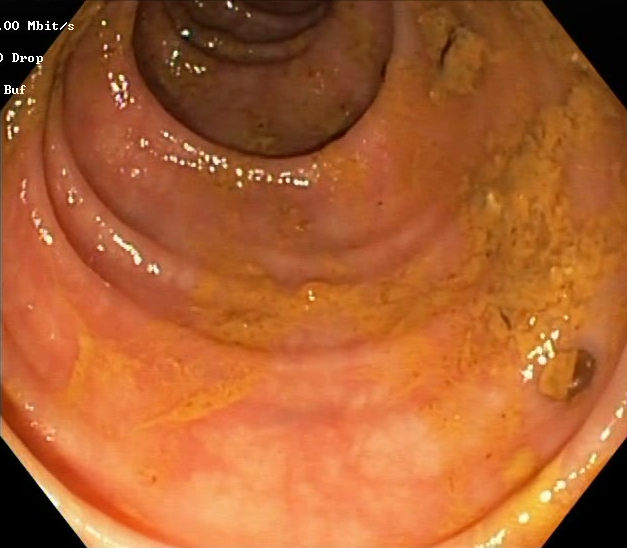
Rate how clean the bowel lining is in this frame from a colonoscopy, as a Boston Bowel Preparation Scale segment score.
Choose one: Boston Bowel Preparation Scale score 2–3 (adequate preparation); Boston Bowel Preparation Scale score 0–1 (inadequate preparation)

Boston Bowel Preparation Scale score 2–3 (adequate preparation)